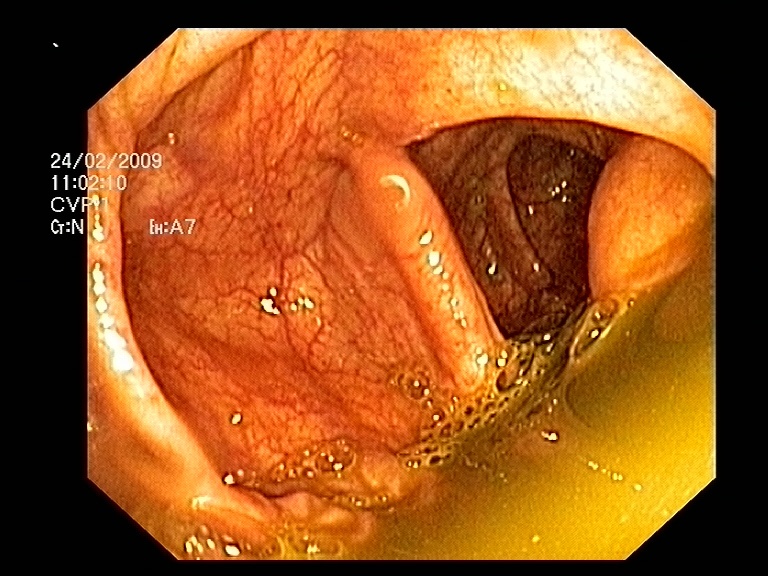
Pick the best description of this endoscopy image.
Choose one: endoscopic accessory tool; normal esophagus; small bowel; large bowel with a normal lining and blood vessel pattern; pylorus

large bowel with a normal lining and blood vessel pattern